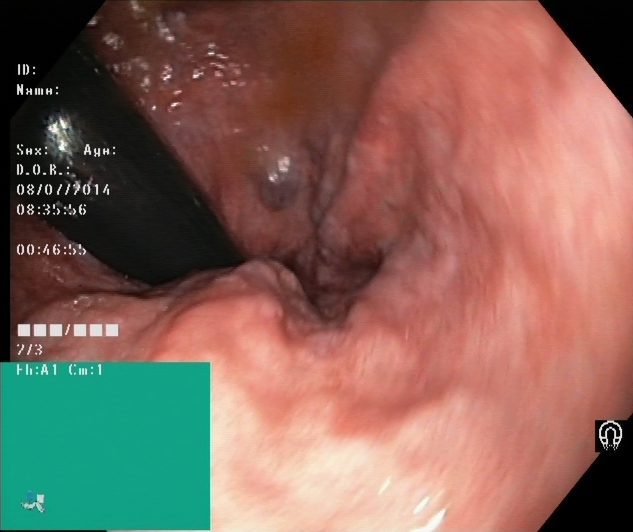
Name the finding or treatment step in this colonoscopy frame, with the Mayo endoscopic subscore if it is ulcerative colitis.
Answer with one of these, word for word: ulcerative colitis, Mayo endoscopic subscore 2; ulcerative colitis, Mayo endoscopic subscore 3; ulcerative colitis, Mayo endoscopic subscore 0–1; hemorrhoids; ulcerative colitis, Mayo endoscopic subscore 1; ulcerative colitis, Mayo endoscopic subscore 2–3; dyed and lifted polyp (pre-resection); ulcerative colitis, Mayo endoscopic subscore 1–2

hemorrhoids